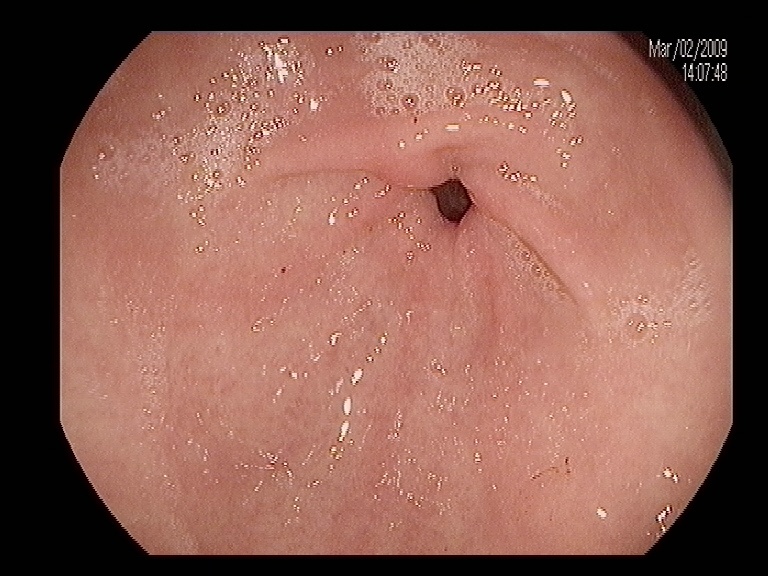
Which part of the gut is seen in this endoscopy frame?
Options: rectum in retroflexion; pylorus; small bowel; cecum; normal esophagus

pylorus